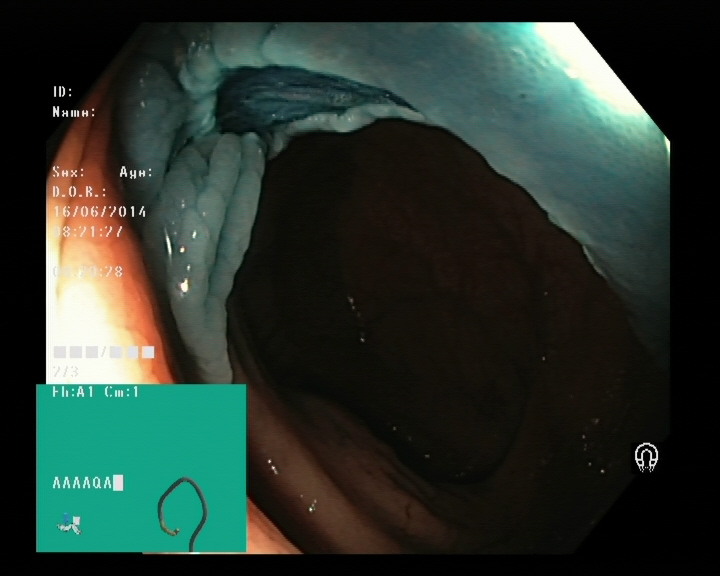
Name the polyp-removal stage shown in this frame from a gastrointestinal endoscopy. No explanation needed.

dyed resection margin (post-polypectomy)